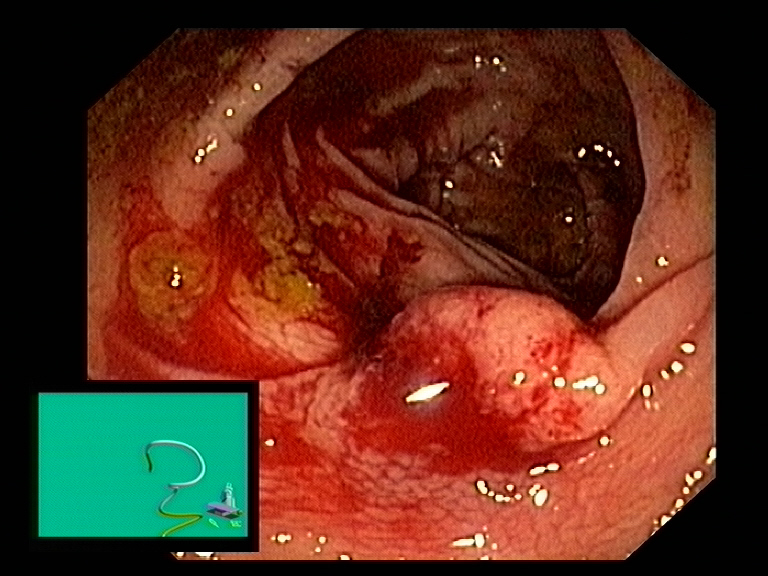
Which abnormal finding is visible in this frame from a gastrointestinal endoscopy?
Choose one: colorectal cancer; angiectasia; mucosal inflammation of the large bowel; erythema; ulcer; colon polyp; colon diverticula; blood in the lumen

colon polyp